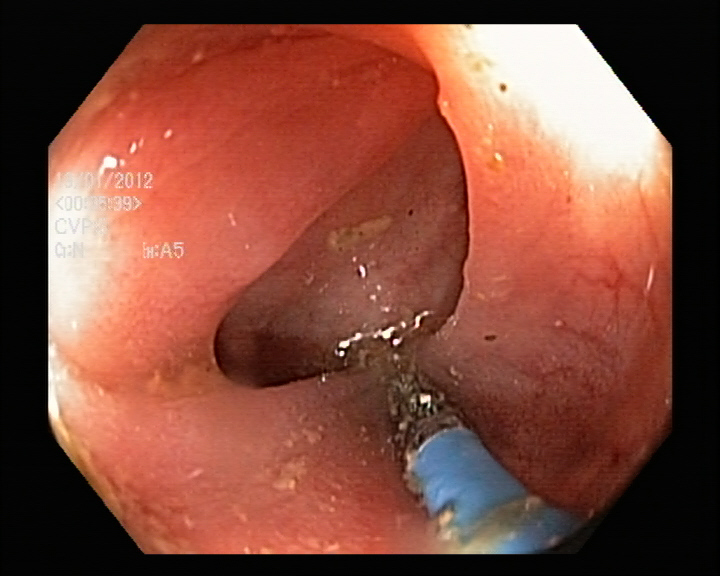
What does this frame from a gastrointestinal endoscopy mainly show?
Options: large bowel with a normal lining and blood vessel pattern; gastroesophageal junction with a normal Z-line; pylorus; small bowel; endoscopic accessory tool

endoscopic accessory tool